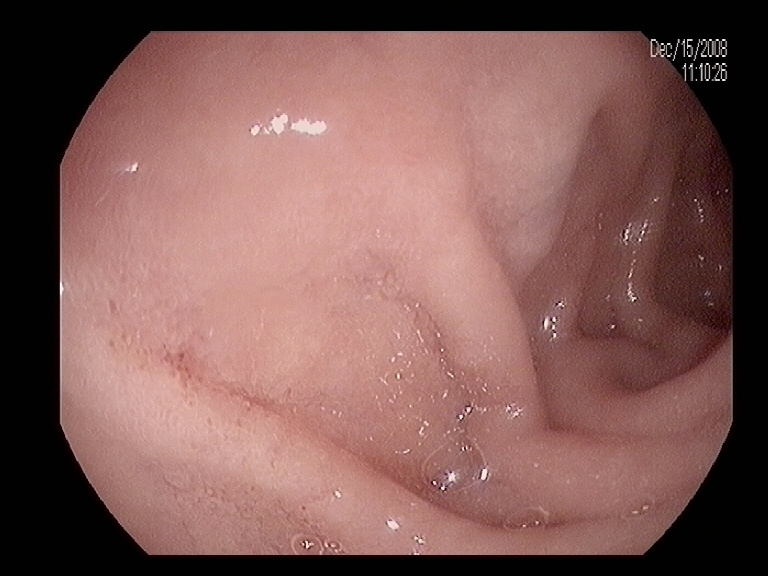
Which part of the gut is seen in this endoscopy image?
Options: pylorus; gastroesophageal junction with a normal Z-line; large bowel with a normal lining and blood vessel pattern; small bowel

small bowel